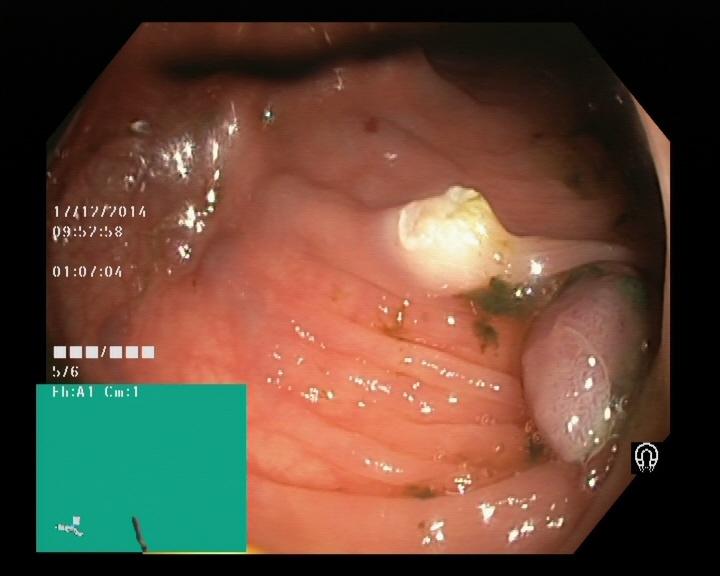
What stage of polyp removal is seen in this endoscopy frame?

resected polyp